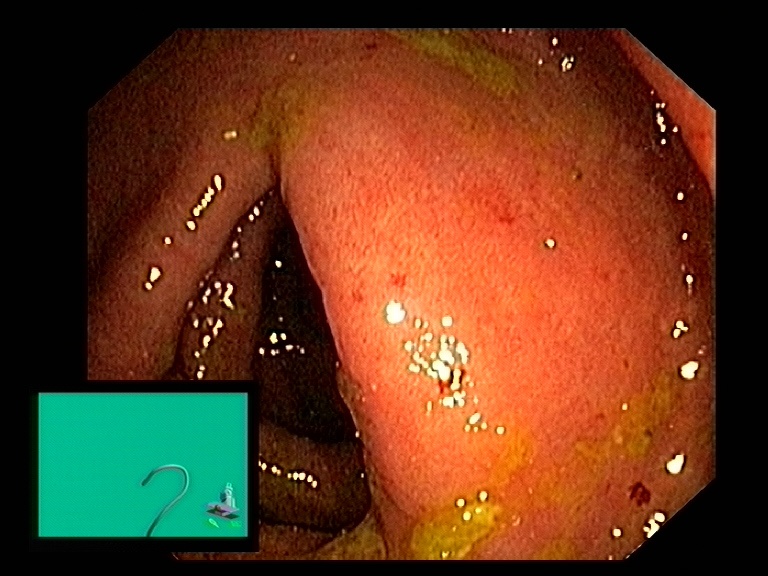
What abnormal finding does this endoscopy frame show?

erythema